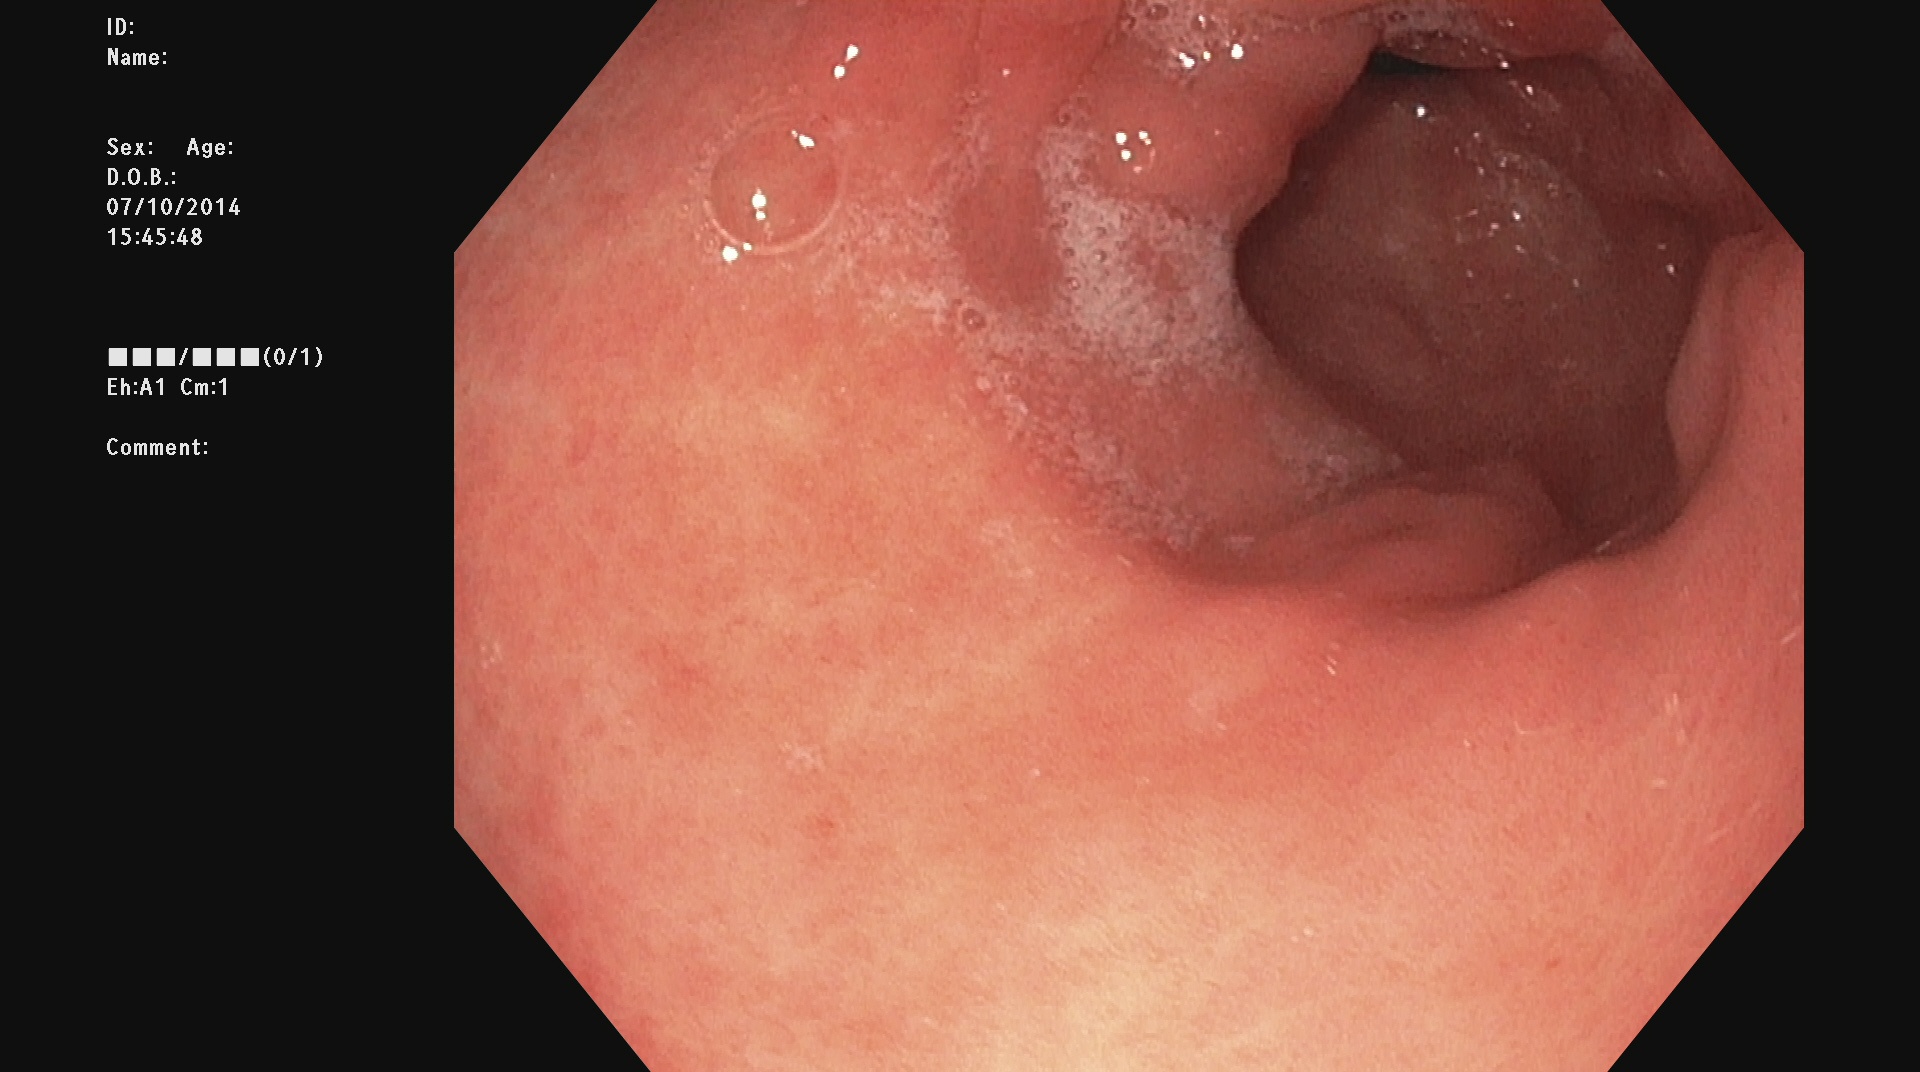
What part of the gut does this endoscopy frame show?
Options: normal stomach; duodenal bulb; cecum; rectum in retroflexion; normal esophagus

normal stomach